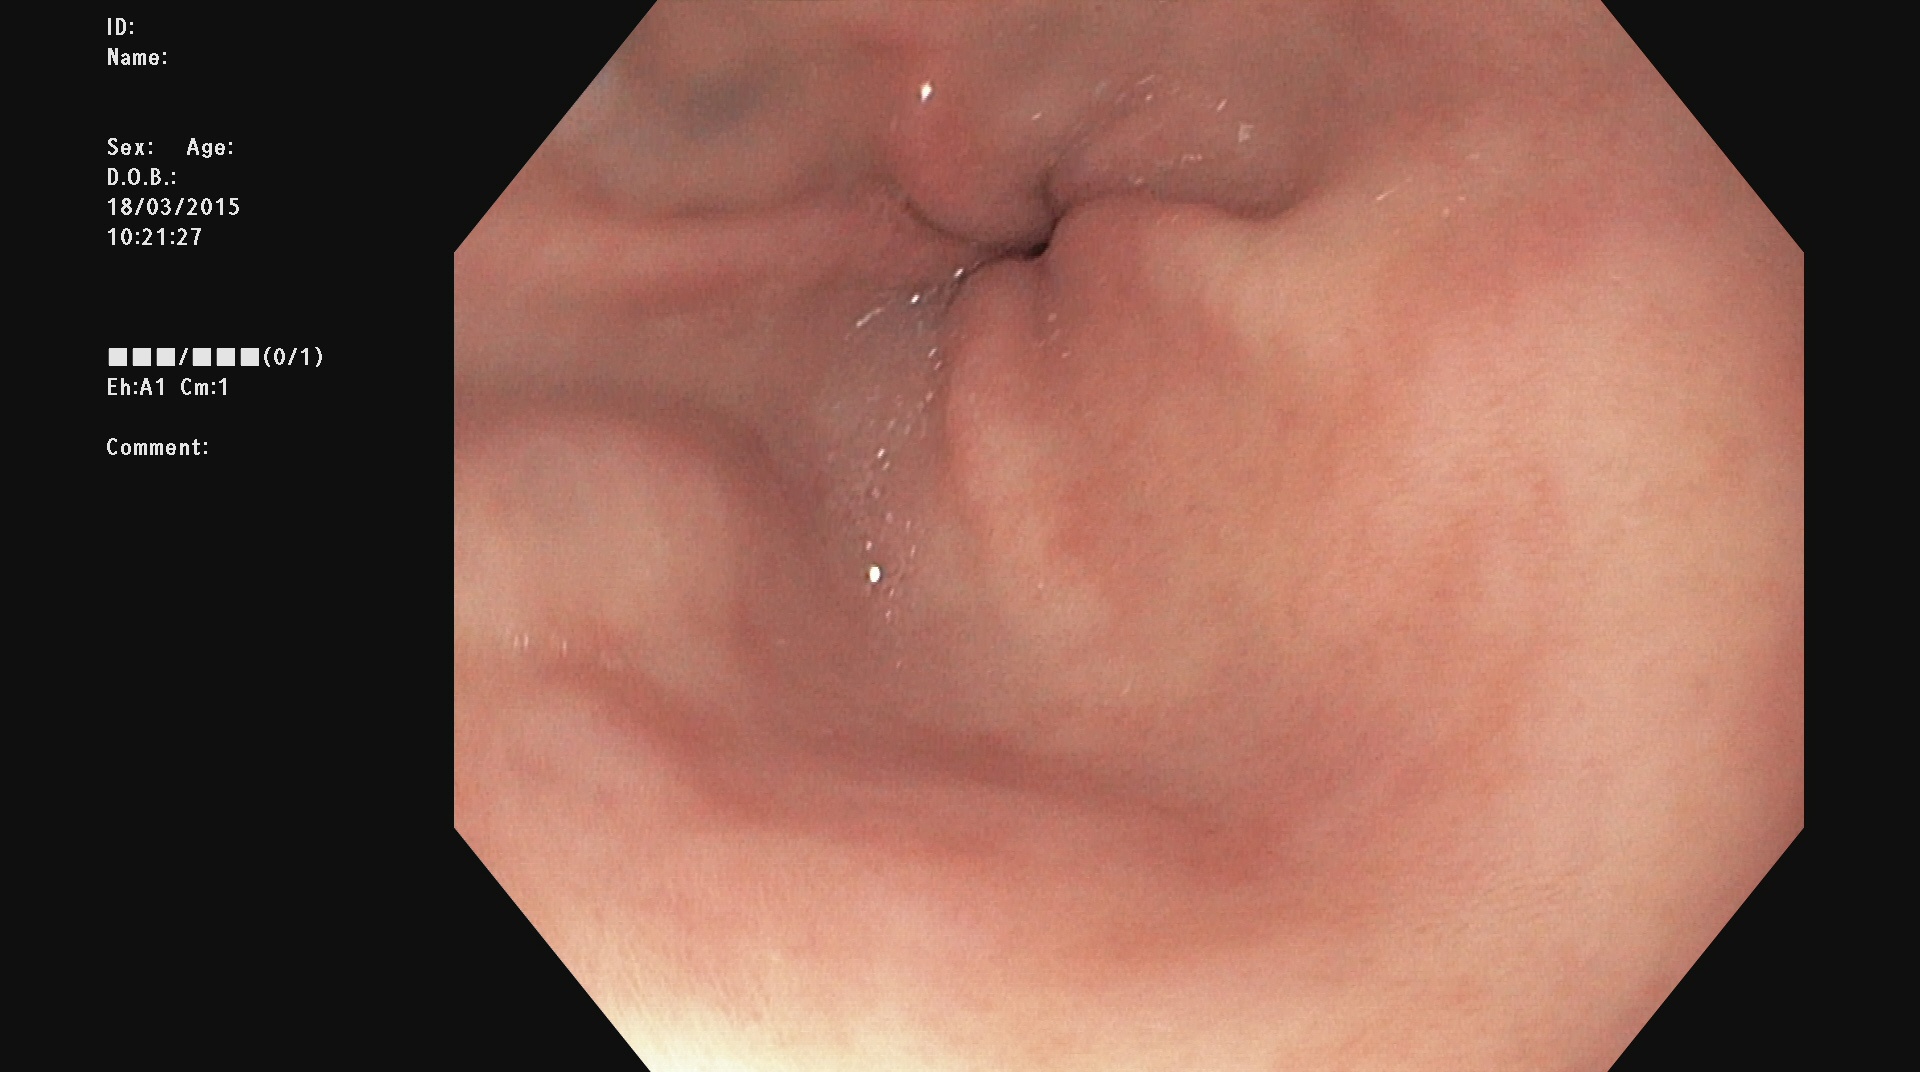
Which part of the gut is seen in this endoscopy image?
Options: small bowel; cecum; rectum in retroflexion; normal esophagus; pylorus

pylorus